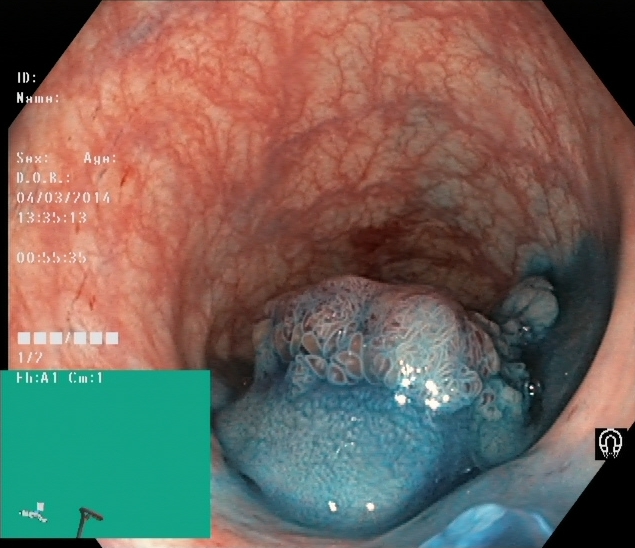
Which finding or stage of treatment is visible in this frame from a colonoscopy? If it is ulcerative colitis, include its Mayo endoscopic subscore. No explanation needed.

dyed and lifted polyp (pre-resection)